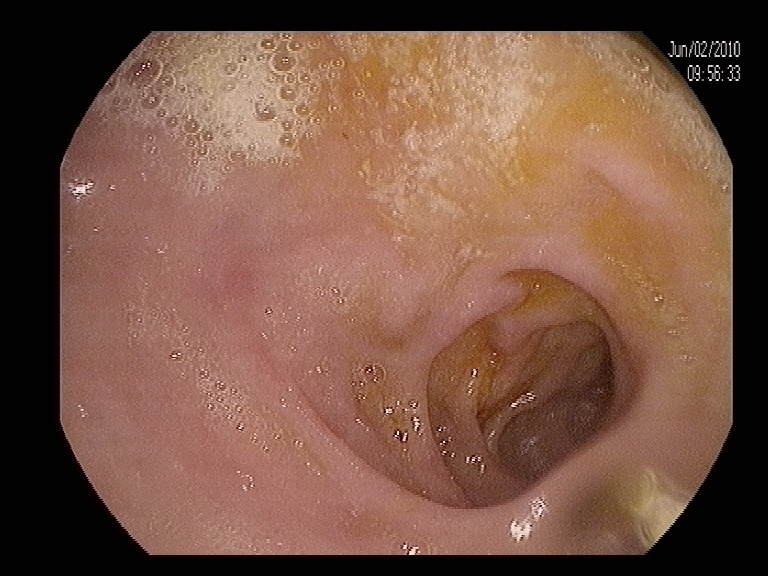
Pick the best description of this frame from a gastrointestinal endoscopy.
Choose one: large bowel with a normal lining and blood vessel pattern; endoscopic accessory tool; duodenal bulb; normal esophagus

duodenal bulb